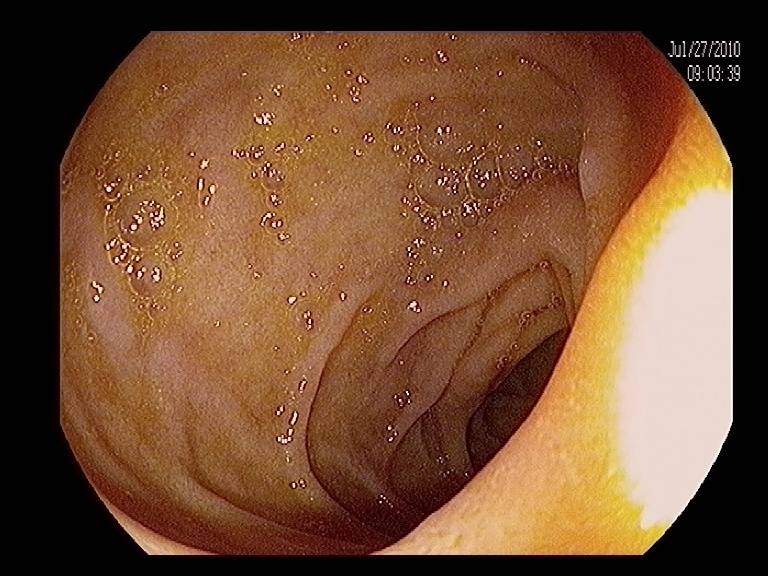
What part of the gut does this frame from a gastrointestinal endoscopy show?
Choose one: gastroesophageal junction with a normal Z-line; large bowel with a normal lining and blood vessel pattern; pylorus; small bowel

small bowel